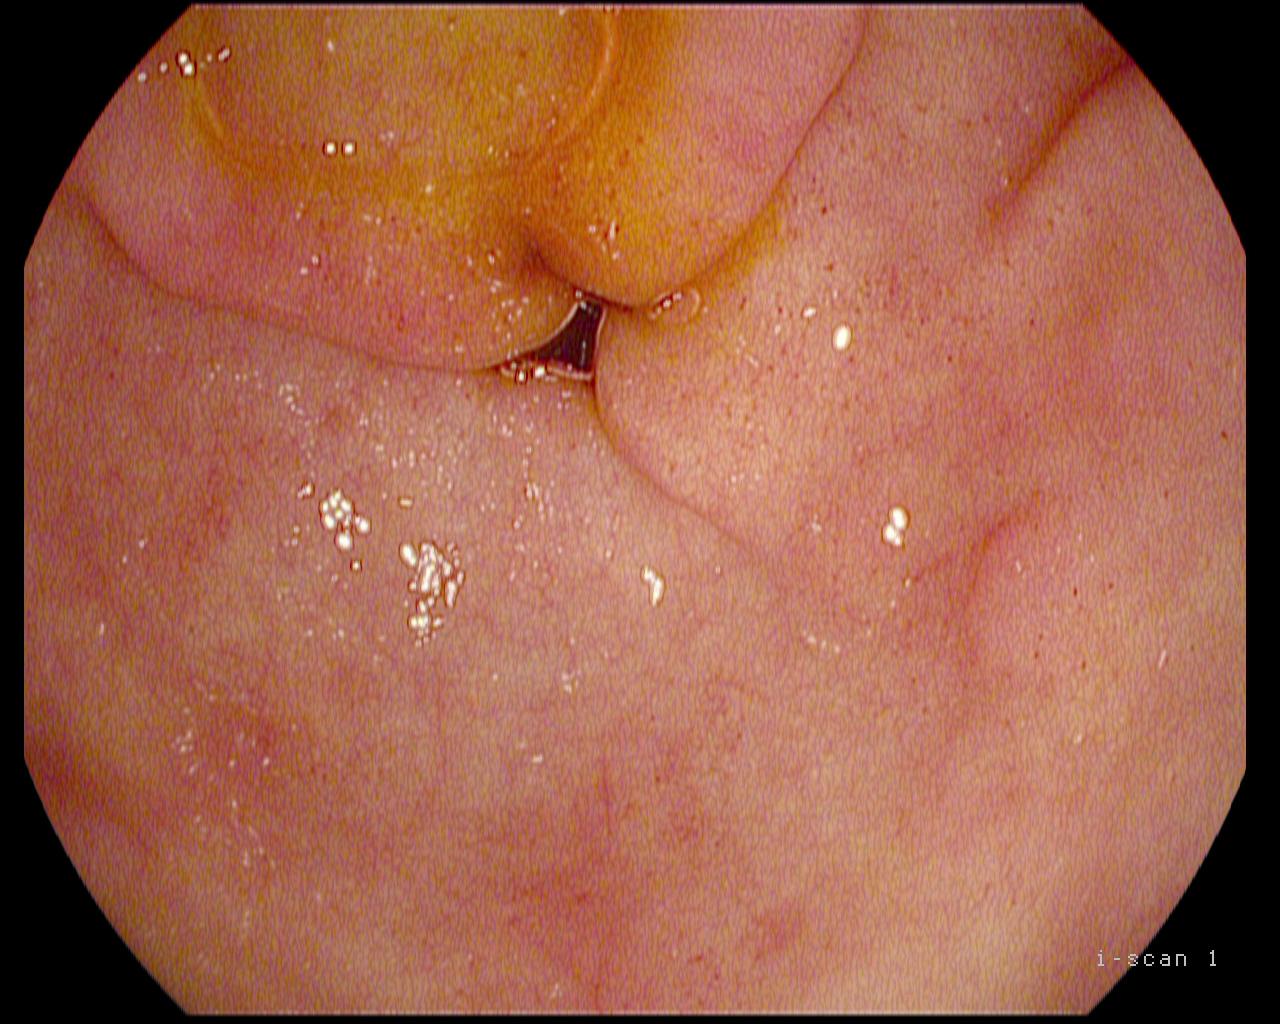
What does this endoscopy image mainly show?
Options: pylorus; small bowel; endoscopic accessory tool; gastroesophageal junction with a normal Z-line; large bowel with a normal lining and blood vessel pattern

pylorus